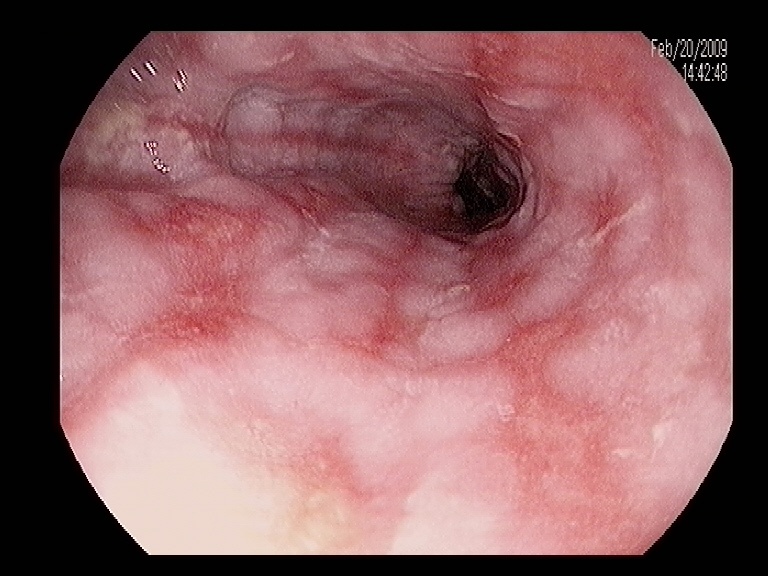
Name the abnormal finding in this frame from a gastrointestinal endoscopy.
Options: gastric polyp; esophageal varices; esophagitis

esophagitis